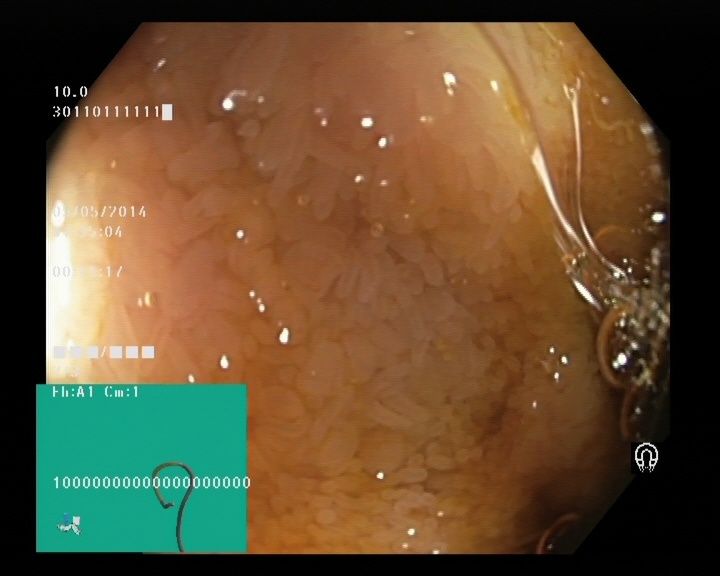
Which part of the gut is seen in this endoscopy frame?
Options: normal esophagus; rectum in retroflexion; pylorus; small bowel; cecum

small bowel